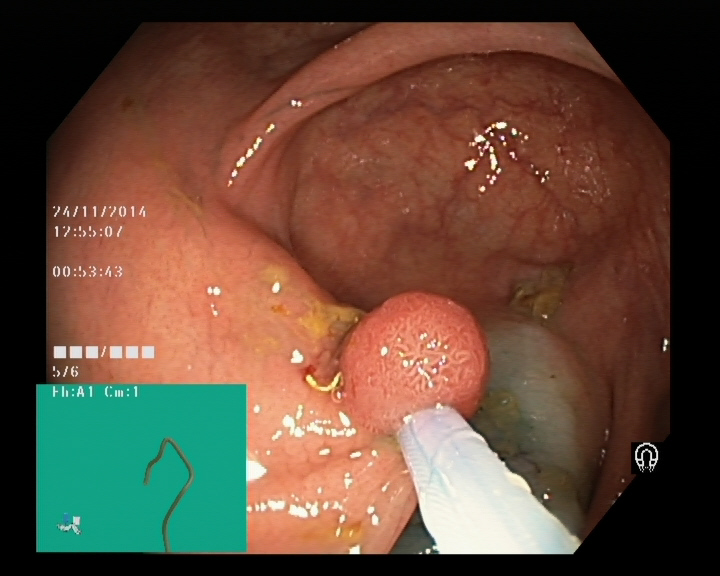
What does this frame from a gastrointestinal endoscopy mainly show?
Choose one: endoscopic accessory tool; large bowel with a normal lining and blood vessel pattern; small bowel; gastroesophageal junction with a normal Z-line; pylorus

endoscopic accessory tool